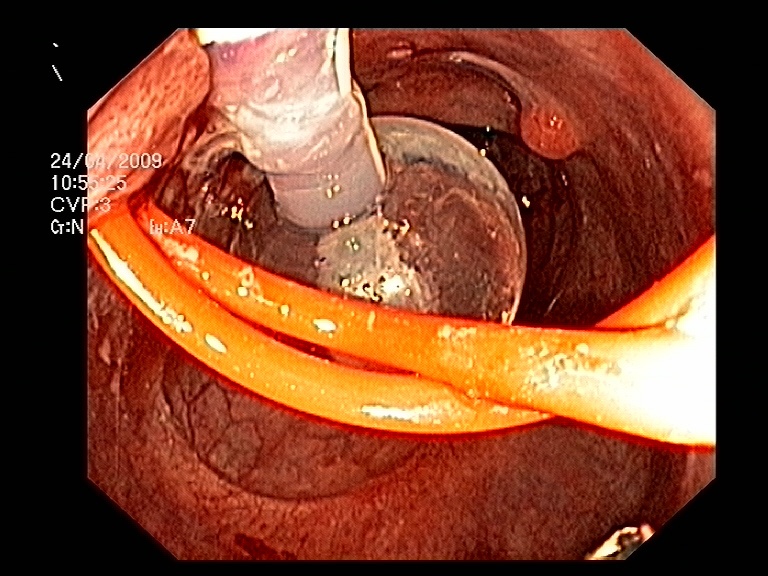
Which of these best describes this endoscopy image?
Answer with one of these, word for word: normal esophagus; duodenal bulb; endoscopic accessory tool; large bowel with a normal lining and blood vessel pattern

endoscopic accessory tool